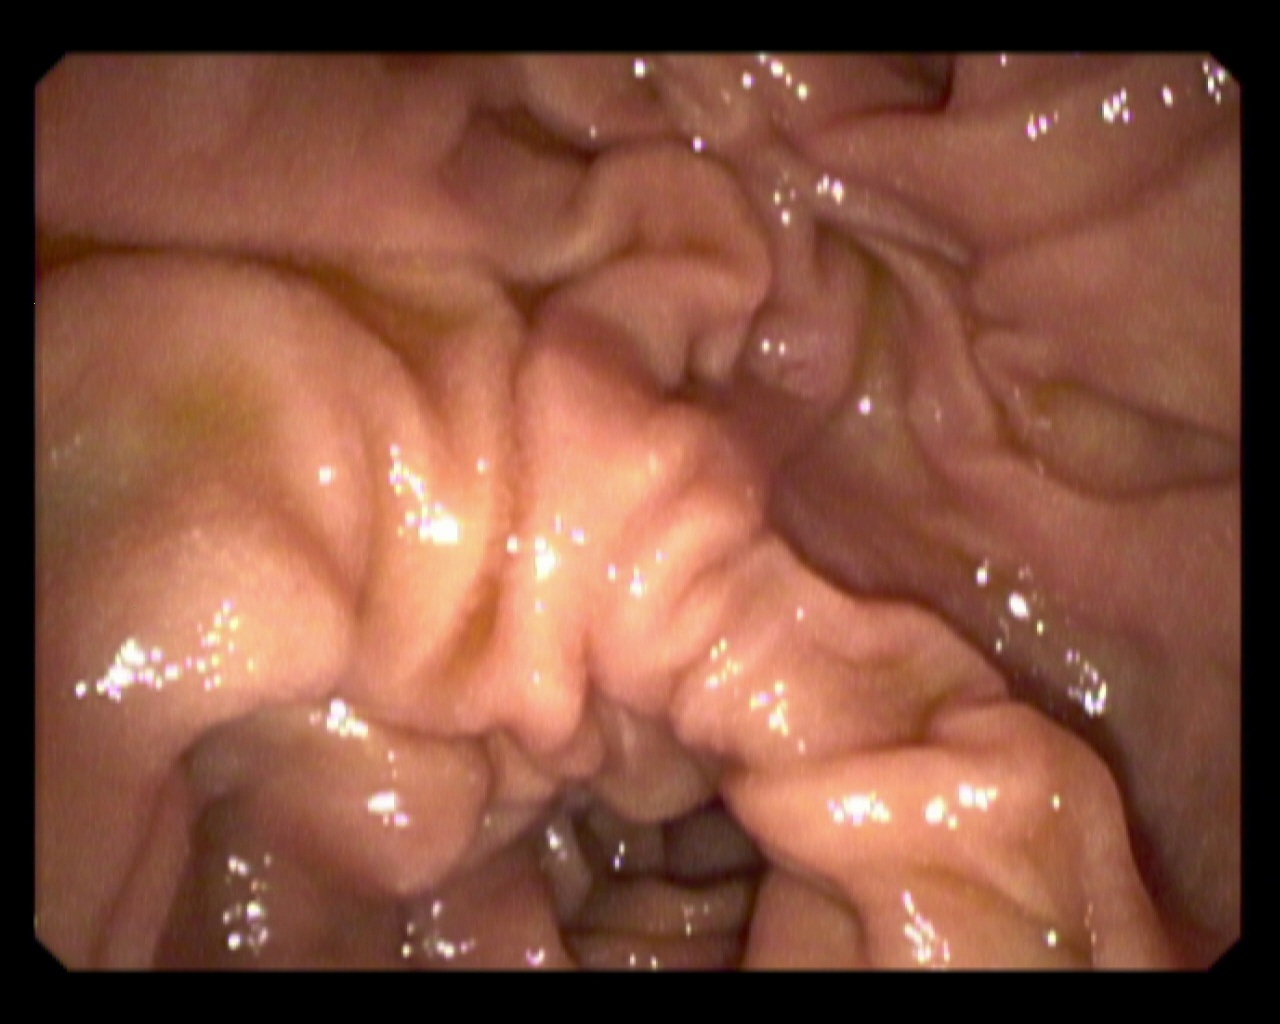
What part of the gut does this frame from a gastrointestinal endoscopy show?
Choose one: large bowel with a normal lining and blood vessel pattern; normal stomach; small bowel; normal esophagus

normal stomach